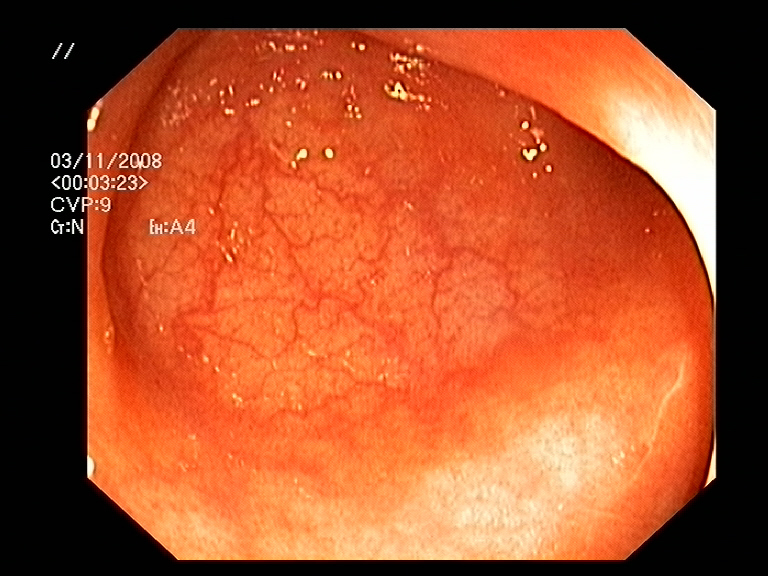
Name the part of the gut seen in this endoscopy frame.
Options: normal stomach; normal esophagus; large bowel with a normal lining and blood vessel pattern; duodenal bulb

large bowel with a normal lining and blood vessel pattern